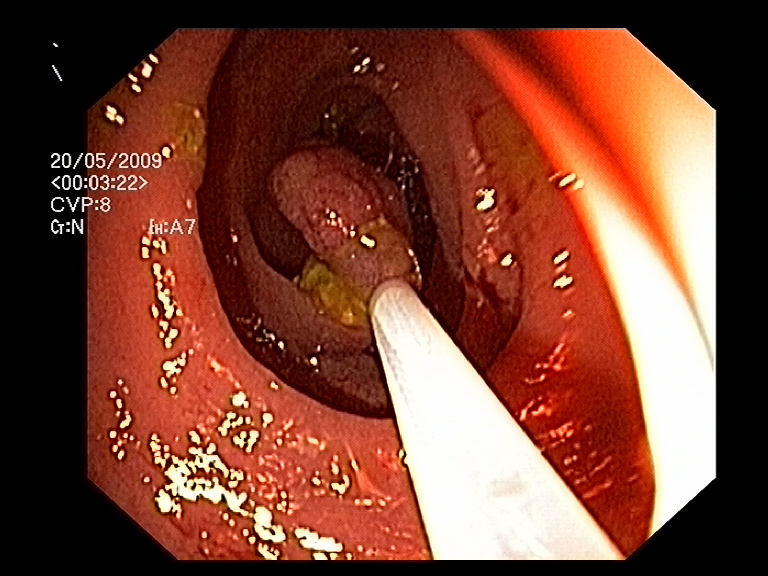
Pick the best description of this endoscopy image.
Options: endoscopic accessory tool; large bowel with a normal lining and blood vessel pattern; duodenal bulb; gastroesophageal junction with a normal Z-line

endoscopic accessory tool